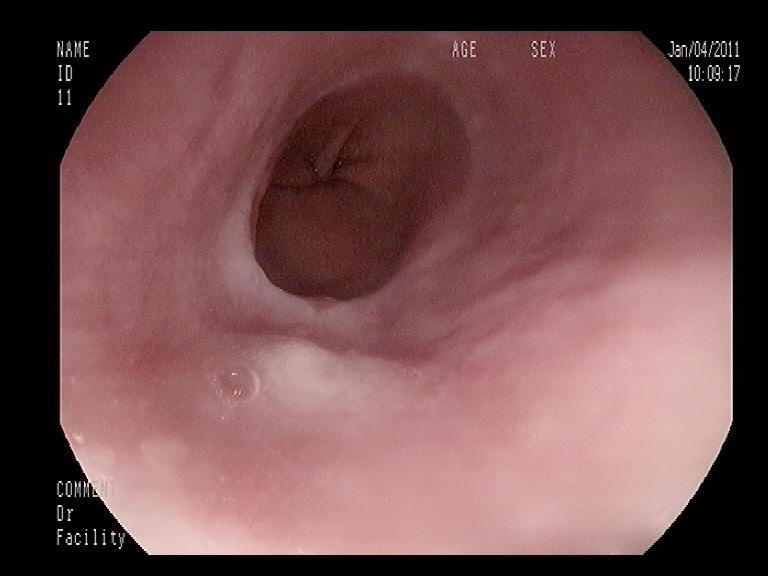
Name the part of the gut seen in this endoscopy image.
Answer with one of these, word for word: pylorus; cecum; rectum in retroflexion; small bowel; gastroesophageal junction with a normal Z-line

gastroesophageal junction with a normal Z-line